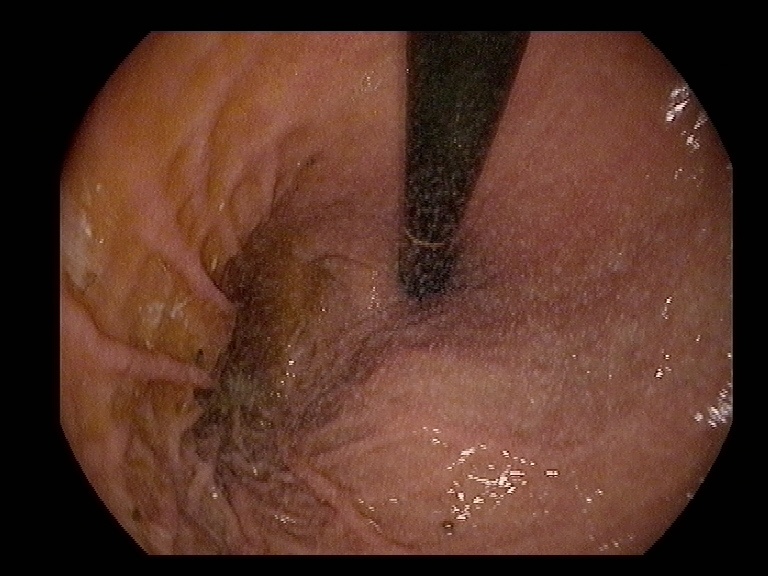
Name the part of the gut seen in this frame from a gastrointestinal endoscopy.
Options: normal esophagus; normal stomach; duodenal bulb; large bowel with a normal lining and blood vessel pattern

normal stomach